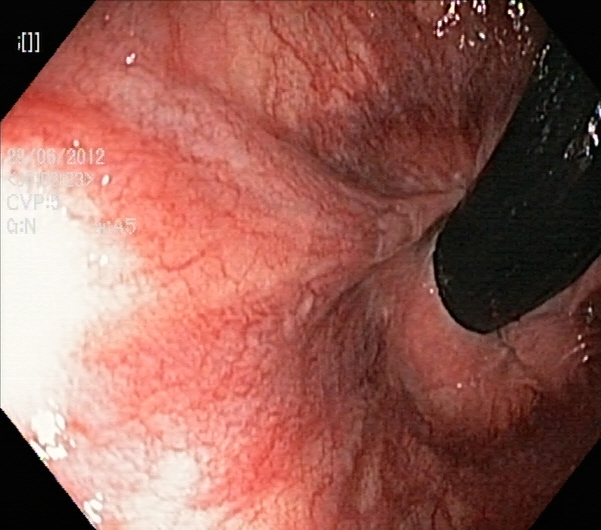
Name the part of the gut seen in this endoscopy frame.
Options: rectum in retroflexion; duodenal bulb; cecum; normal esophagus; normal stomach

rectum in retroflexion